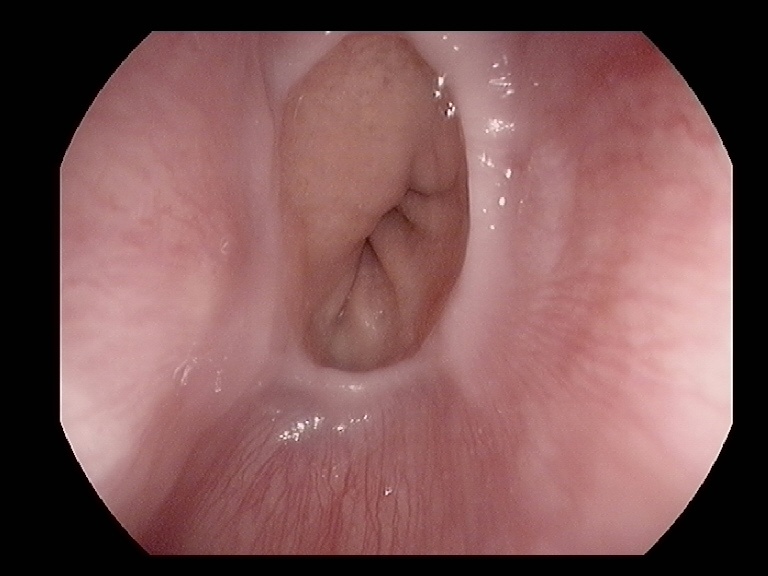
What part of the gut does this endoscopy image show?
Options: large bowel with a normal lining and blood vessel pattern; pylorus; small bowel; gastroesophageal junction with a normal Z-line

gastroesophageal junction with a normal Z-line